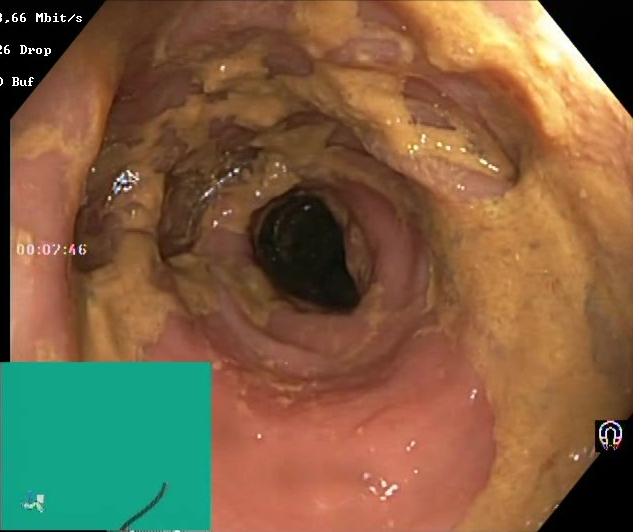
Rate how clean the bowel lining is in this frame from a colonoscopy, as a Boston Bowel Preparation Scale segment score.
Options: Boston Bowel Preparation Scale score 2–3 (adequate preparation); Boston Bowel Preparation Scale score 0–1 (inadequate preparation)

Boston Bowel Preparation Scale score 0–1 (inadequate preparation)